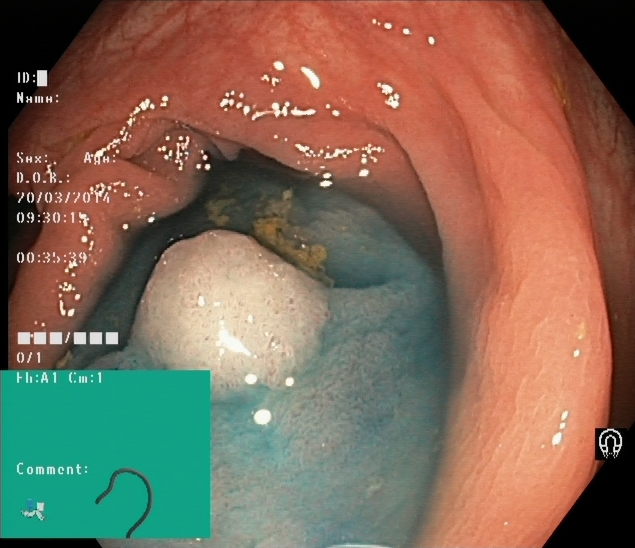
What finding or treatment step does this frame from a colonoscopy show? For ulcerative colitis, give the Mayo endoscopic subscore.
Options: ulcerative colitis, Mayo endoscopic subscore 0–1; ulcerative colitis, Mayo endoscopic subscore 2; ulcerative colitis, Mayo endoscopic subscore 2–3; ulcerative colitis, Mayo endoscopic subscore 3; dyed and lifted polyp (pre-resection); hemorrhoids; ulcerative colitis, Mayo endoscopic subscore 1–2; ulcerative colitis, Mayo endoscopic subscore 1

dyed and lifted polyp (pre-resection)